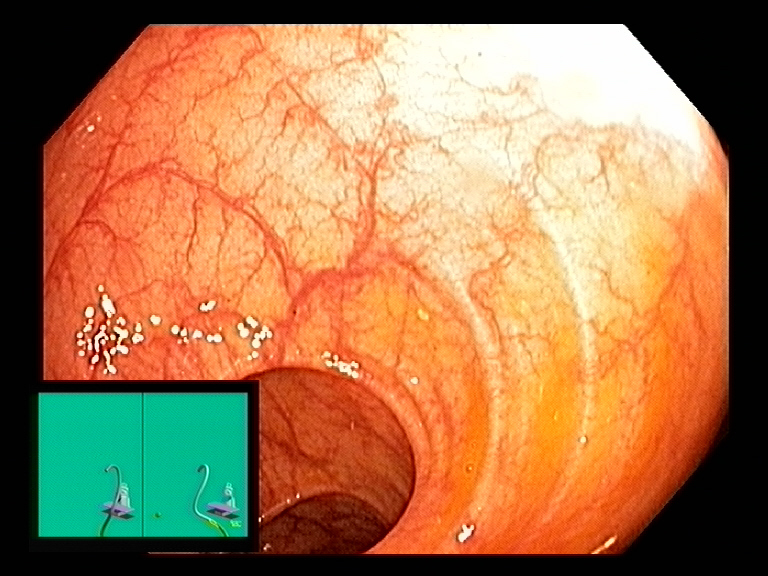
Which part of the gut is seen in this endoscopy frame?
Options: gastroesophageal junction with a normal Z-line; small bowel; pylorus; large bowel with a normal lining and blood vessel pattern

large bowel with a normal lining and blood vessel pattern